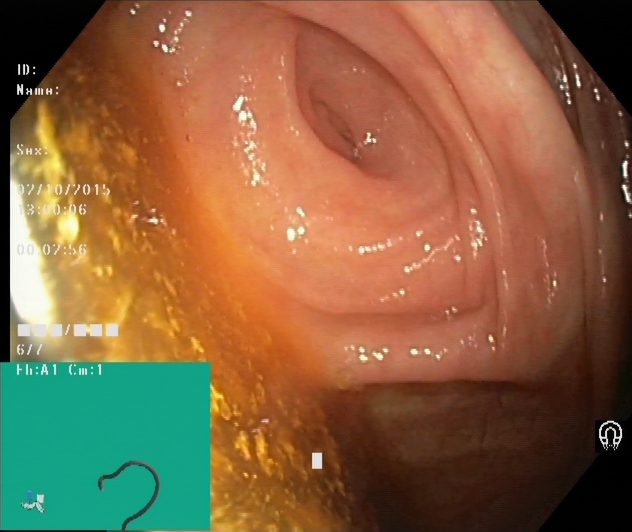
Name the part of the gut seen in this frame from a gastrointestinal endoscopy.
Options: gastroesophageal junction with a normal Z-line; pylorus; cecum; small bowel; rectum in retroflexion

cecum